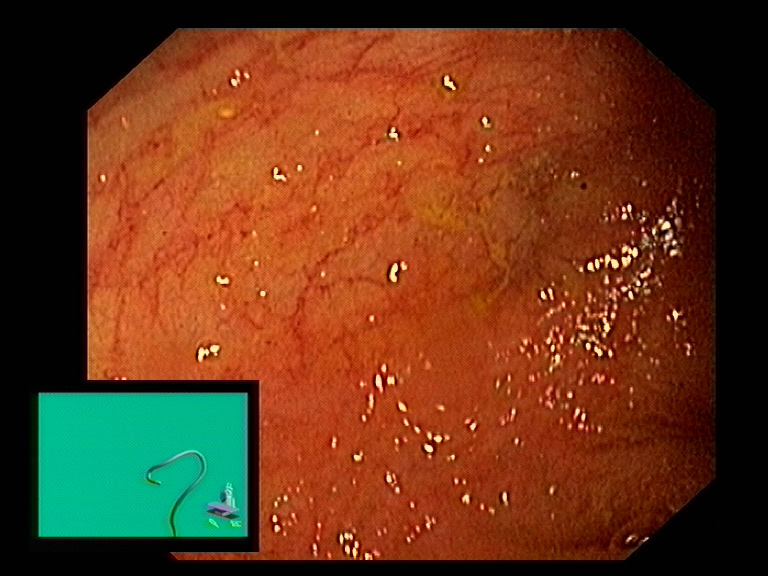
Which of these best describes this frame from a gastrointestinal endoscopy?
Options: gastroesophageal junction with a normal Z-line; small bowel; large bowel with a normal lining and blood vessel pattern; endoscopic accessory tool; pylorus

large bowel with a normal lining and blood vessel pattern